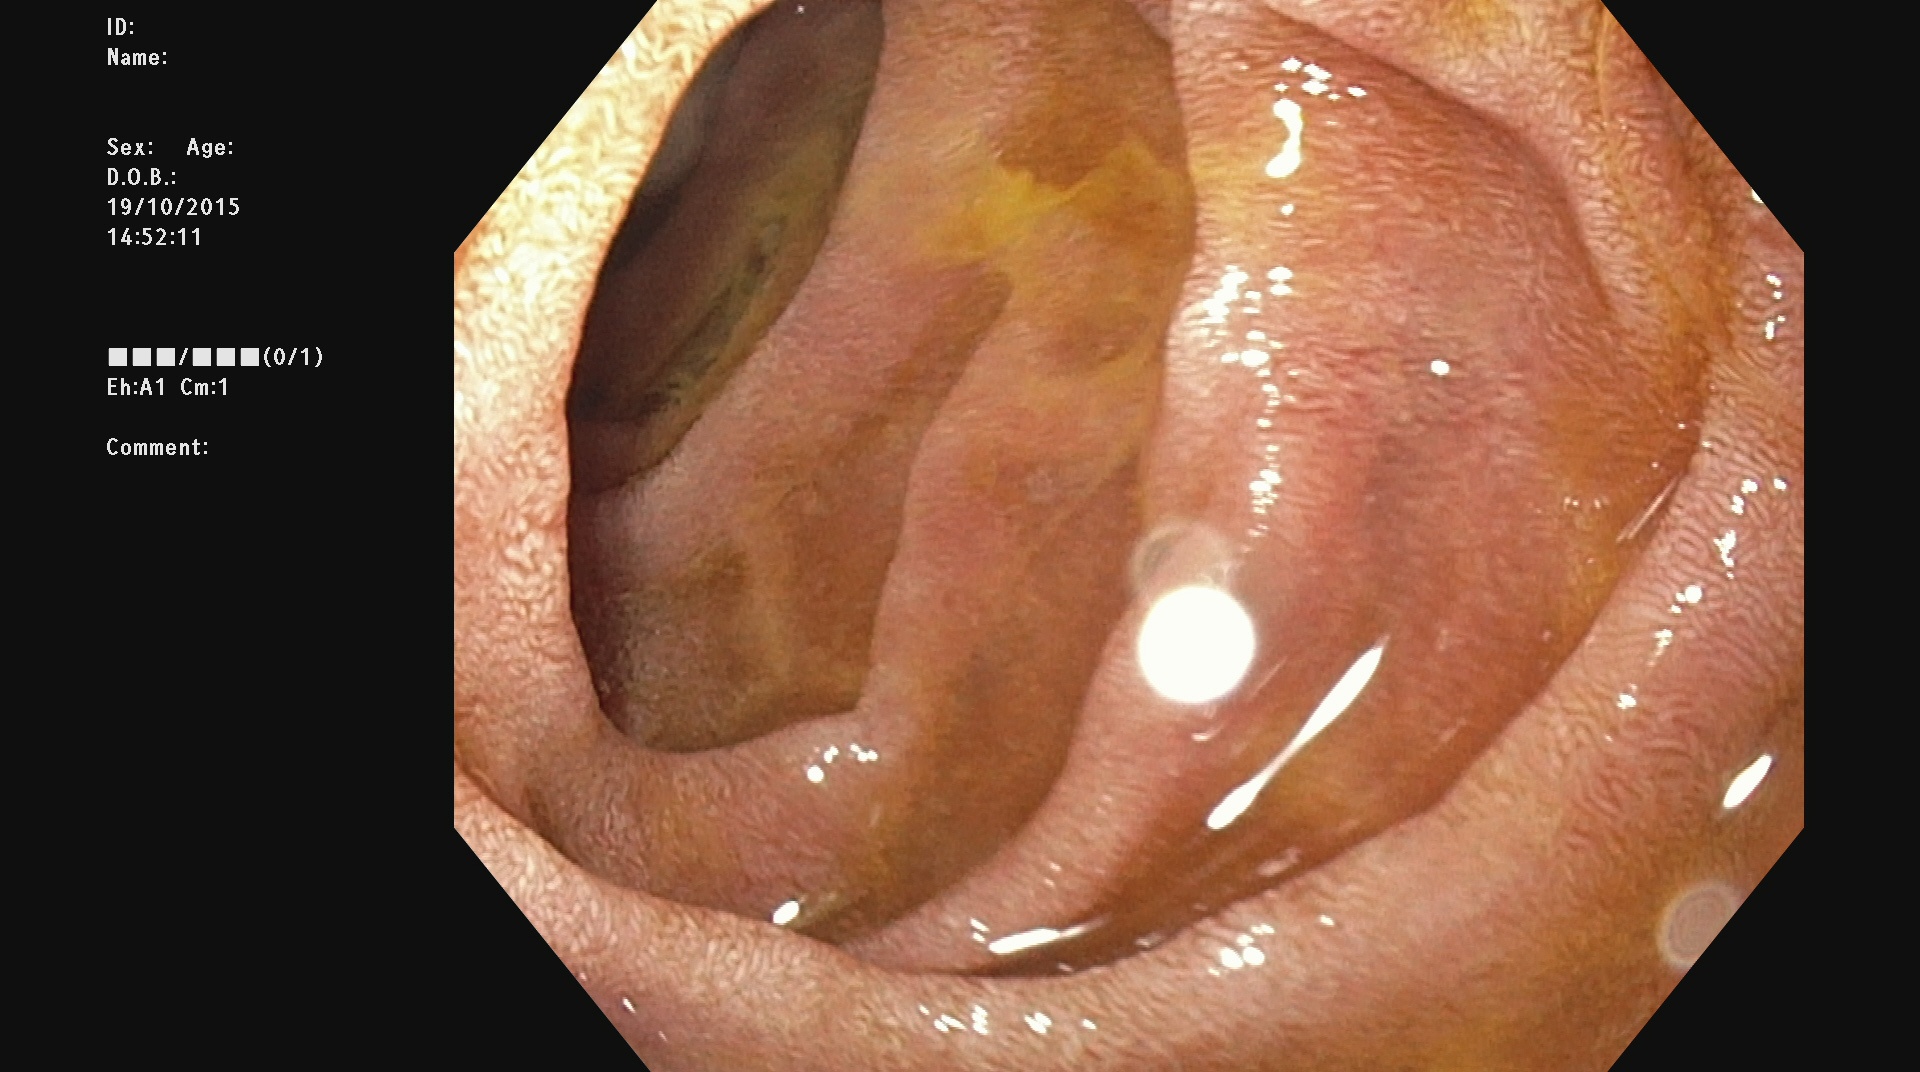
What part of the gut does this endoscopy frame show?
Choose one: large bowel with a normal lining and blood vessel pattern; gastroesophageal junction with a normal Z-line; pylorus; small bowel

small bowel